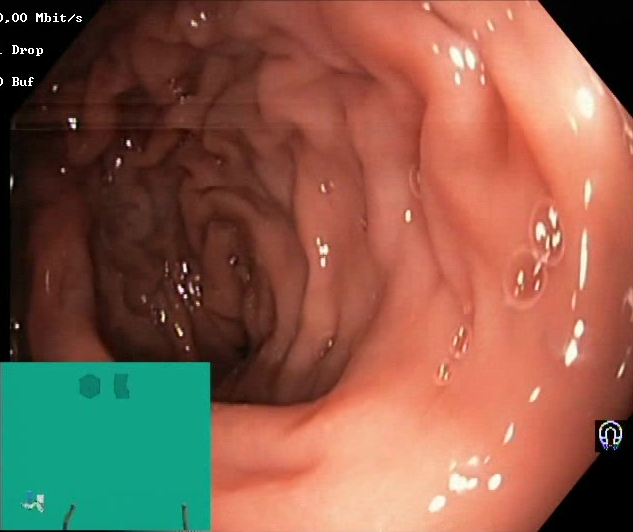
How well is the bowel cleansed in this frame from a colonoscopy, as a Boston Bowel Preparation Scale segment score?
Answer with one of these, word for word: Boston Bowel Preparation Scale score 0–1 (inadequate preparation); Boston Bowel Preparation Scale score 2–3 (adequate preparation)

Boston Bowel Preparation Scale score 2–3 (adequate preparation)